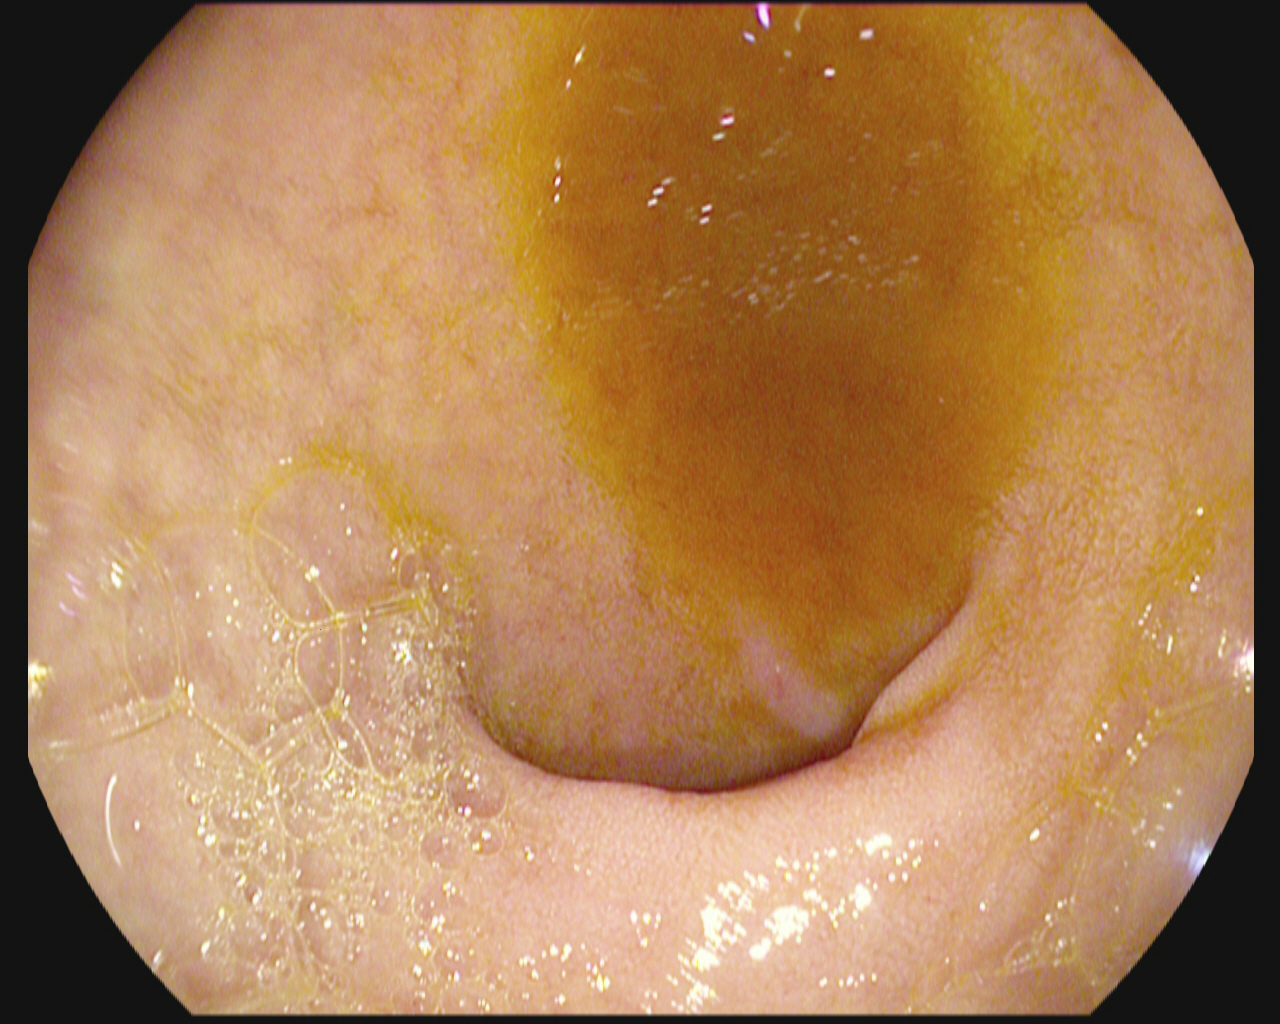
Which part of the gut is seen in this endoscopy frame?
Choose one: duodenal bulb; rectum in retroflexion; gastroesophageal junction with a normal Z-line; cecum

duodenal bulb